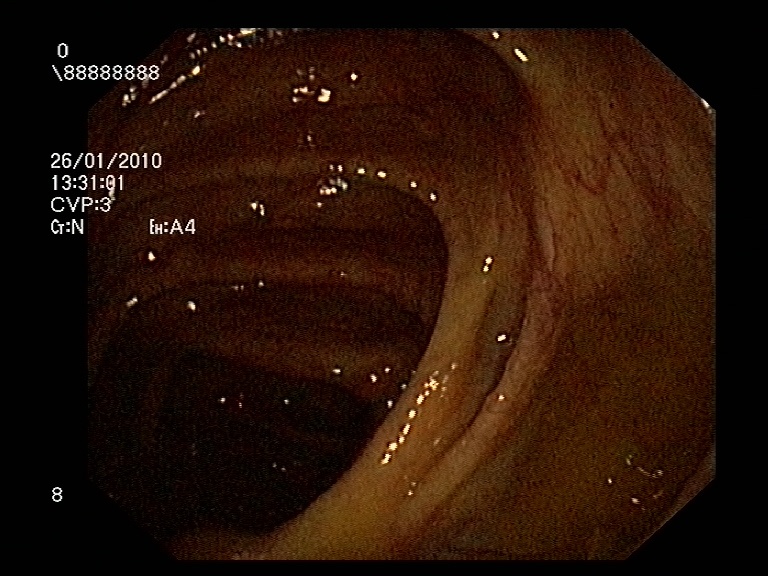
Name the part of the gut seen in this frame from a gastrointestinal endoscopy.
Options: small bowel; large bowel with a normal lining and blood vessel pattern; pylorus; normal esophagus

large bowel with a normal lining and blood vessel pattern